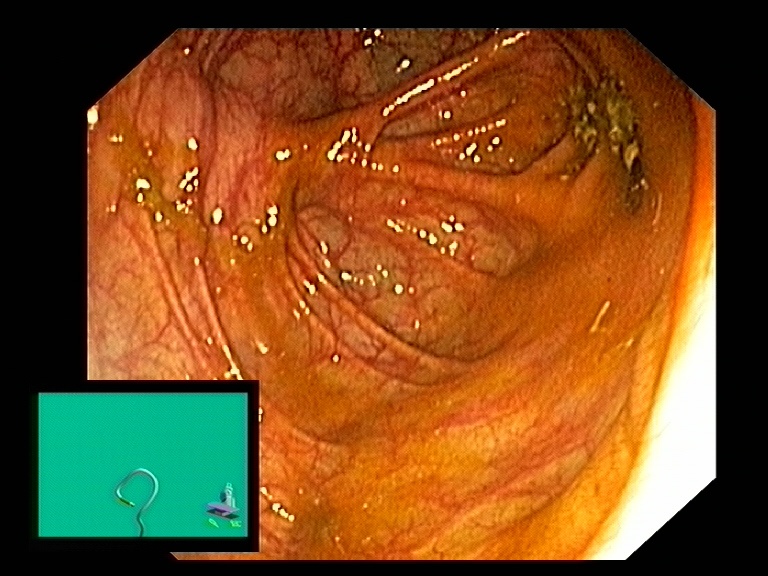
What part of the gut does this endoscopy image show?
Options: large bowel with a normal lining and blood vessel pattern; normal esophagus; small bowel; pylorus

large bowel with a normal lining and blood vessel pattern